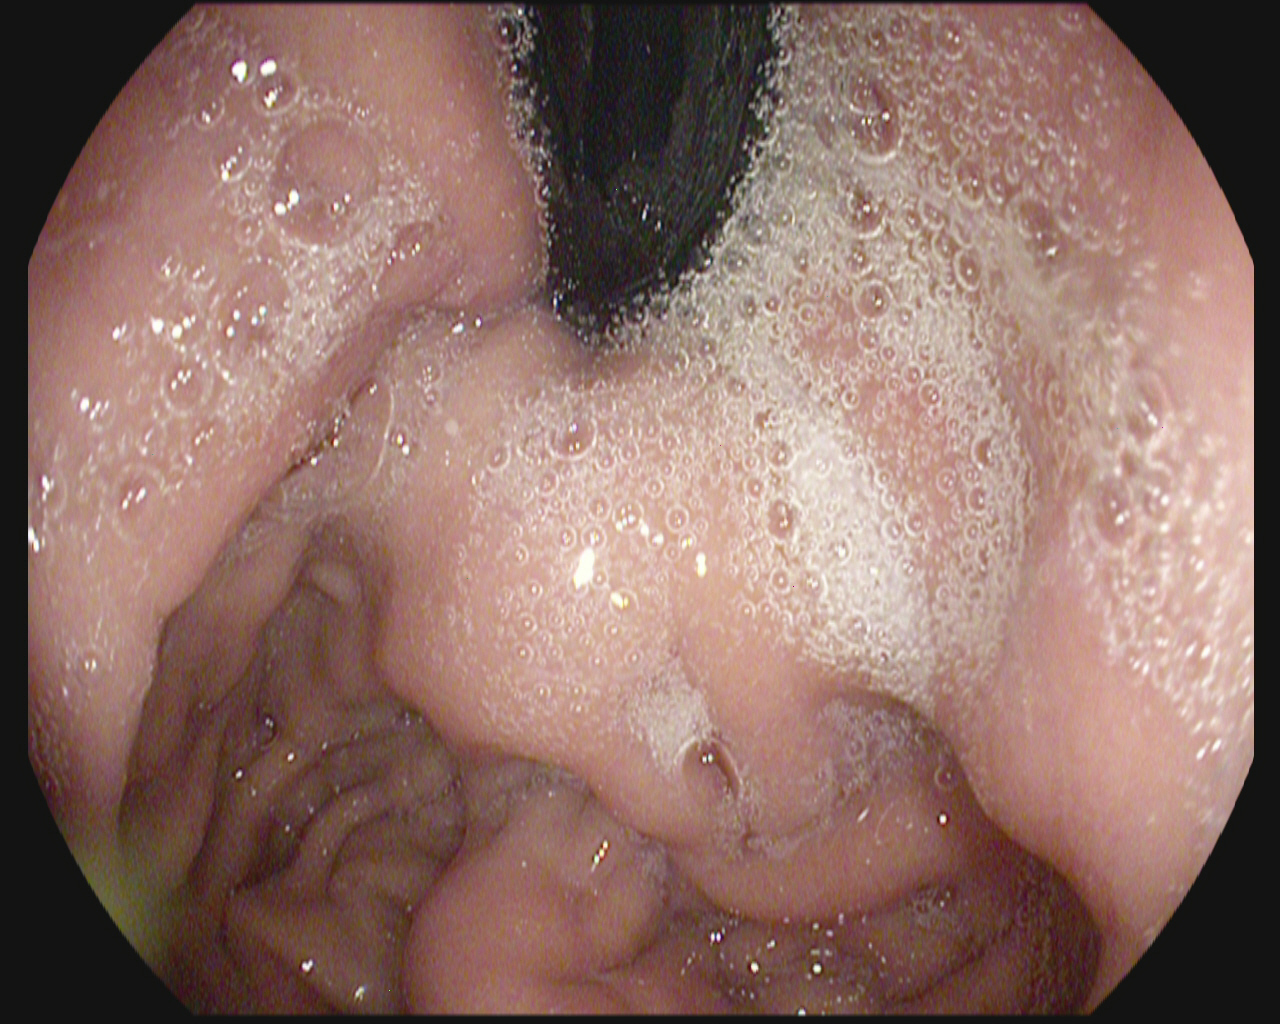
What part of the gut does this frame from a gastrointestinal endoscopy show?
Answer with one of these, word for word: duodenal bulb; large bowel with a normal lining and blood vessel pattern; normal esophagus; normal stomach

normal stomach